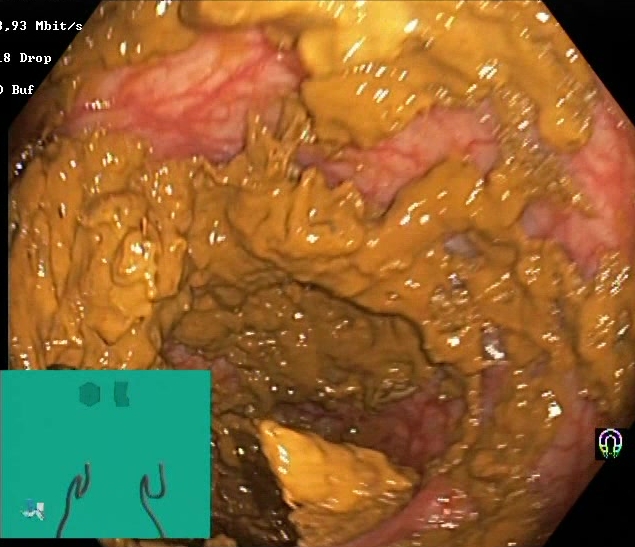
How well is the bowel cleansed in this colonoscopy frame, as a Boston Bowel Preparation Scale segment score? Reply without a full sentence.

Boston Bowel Preparation Scale score 0–1 (inadequate preparation)